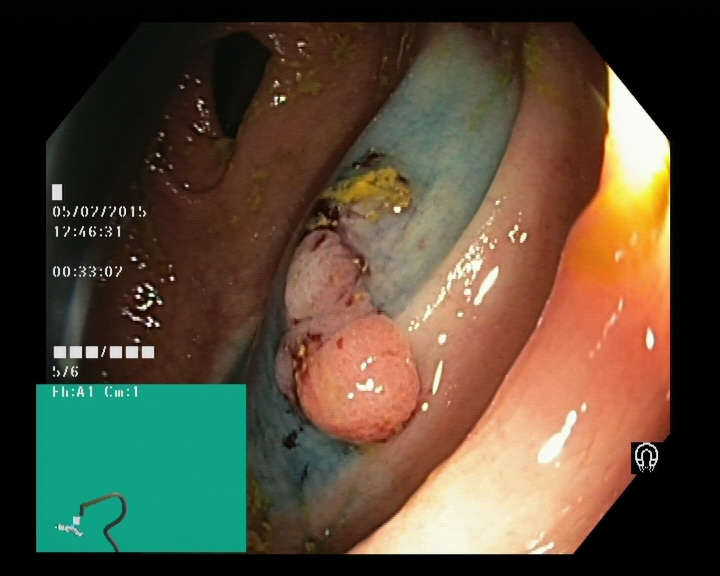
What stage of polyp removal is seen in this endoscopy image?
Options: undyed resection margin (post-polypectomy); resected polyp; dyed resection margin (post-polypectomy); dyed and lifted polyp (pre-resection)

dyed and lifted polyp (pre-resection)